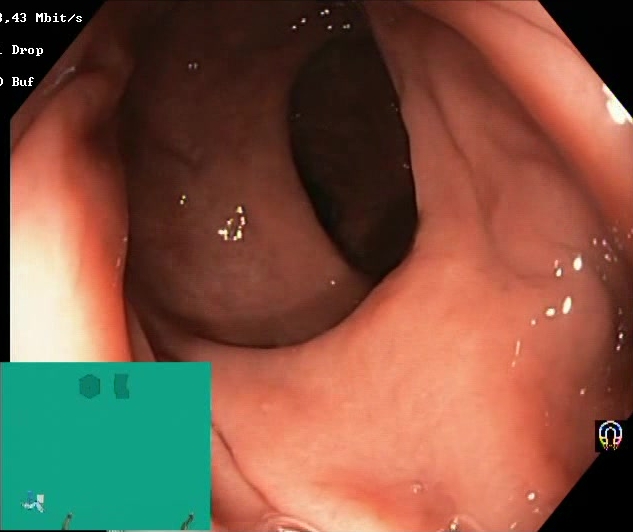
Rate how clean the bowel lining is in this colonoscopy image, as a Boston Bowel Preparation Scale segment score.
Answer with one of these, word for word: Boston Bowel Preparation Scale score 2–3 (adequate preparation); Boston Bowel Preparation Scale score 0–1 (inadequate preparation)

Boston Bowel Preparation Scale score 2–3 (adequate preparation)